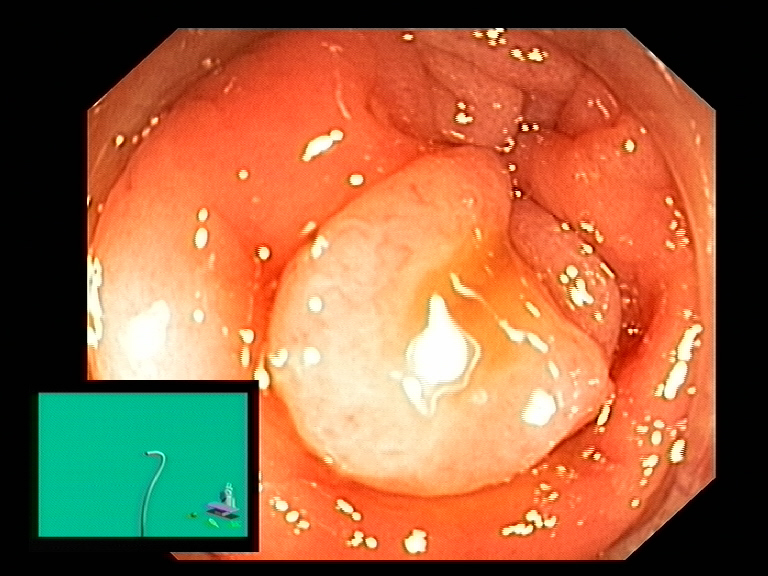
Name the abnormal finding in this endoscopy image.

colon polyp